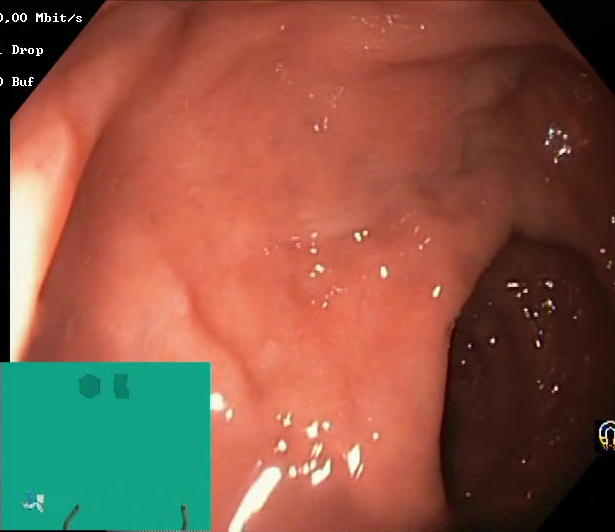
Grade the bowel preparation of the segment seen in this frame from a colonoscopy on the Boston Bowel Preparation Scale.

Boston Bowel Preparation Scale score 2–3 (adequate preparation)